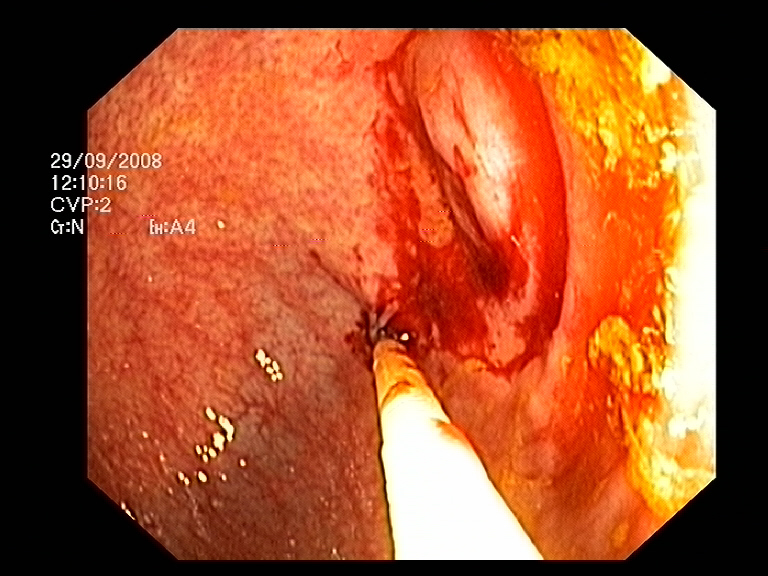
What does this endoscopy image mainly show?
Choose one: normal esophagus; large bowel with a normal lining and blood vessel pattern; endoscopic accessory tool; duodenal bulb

endoscopic accessory tool